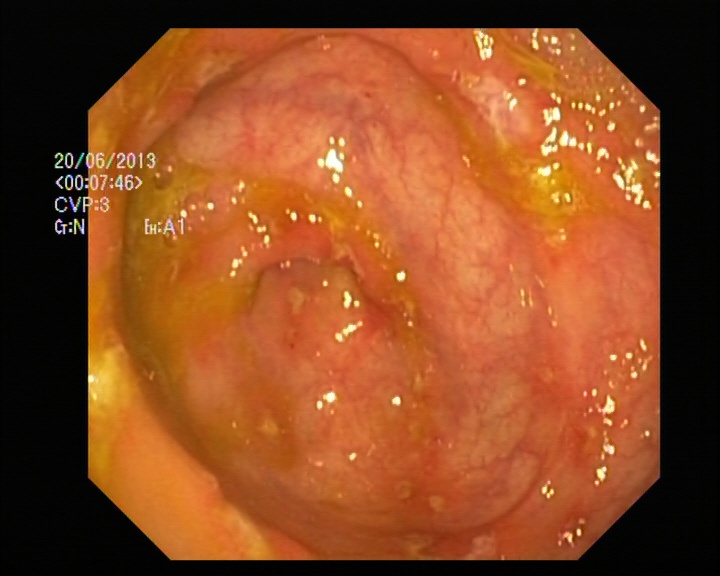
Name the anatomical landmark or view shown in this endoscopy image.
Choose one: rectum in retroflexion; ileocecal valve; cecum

cecum